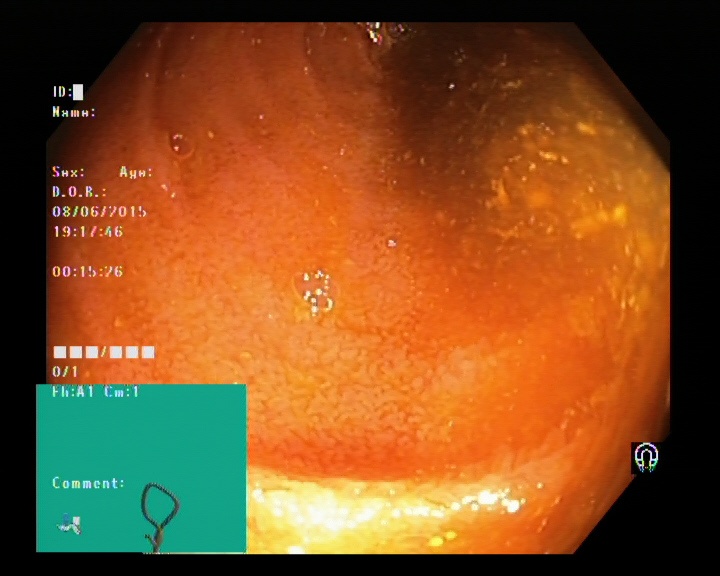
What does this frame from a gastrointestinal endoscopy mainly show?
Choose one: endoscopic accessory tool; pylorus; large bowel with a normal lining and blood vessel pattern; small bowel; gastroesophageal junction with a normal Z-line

small bowel